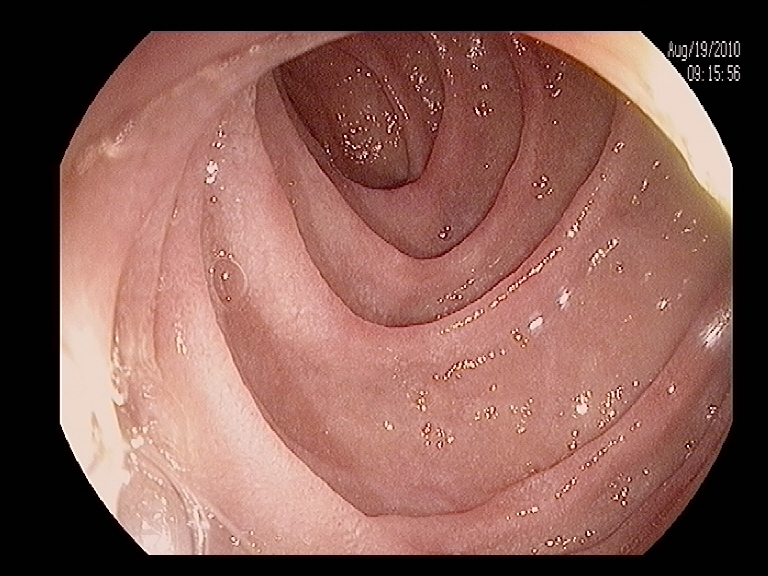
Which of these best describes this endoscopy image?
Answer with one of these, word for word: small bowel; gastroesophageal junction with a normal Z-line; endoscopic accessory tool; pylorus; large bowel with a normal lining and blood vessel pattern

small bowel